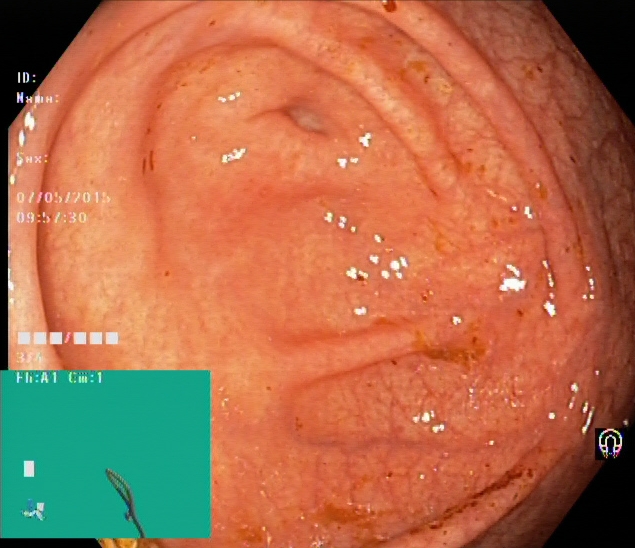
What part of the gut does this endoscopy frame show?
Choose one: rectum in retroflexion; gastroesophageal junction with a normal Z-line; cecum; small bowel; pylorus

cecum